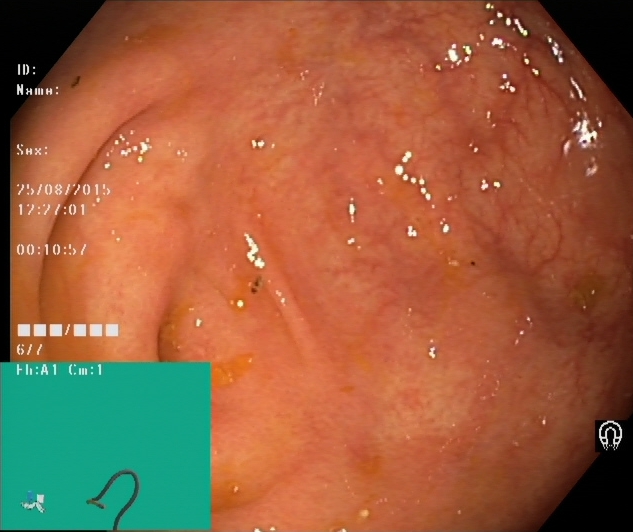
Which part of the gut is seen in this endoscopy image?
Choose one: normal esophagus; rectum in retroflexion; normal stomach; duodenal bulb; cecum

cecum